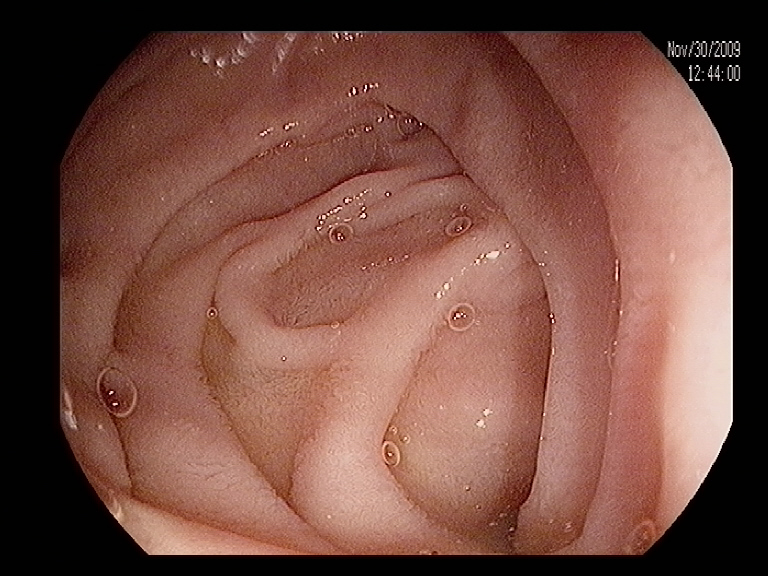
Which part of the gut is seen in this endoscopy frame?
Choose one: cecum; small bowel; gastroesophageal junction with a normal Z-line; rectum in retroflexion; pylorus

small bowel